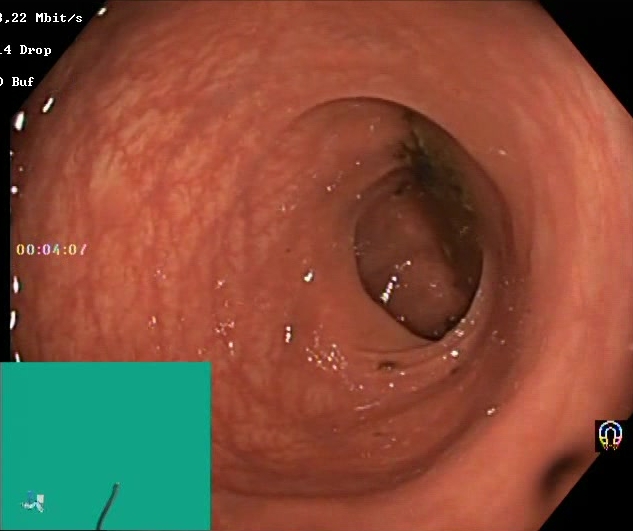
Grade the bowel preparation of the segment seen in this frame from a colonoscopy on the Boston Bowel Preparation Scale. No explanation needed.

Boston Bowel Preparation Scale score 0–1 (inadequate preparation)